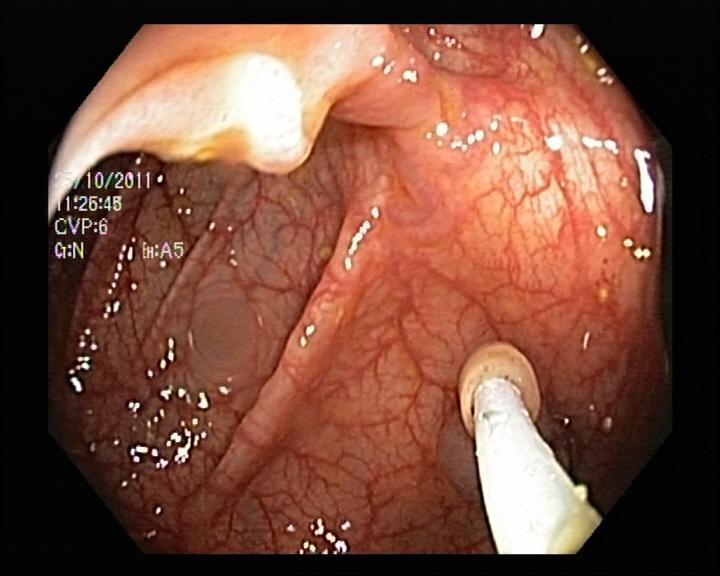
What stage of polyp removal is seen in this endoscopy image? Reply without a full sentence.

resected polyp